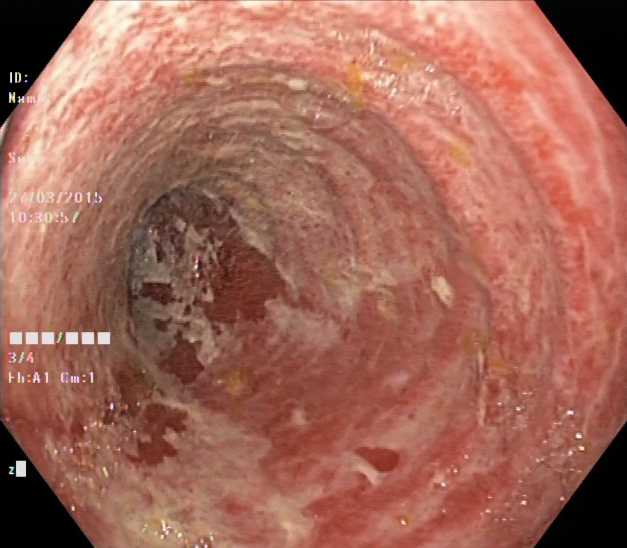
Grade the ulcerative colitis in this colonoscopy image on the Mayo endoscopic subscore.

ulcerative colitis, Mayo endoscopic subscore 2